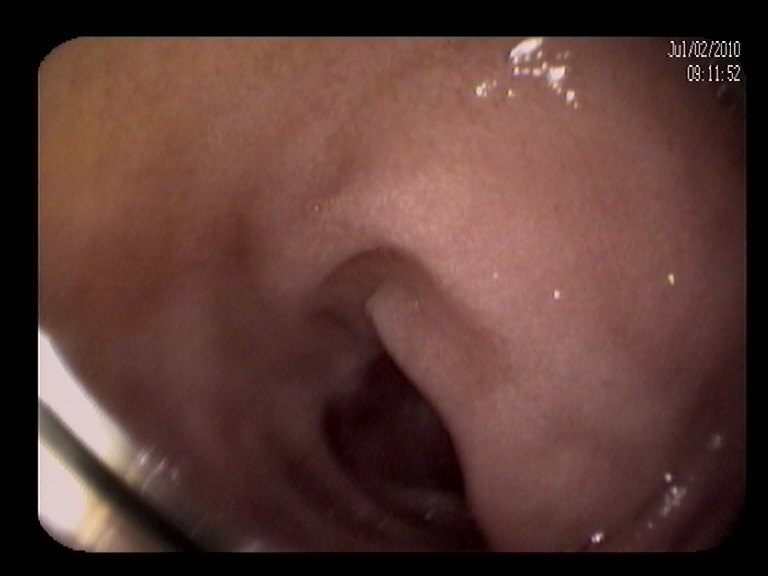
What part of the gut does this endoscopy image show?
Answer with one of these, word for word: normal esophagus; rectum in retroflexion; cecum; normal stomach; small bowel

normal stomach